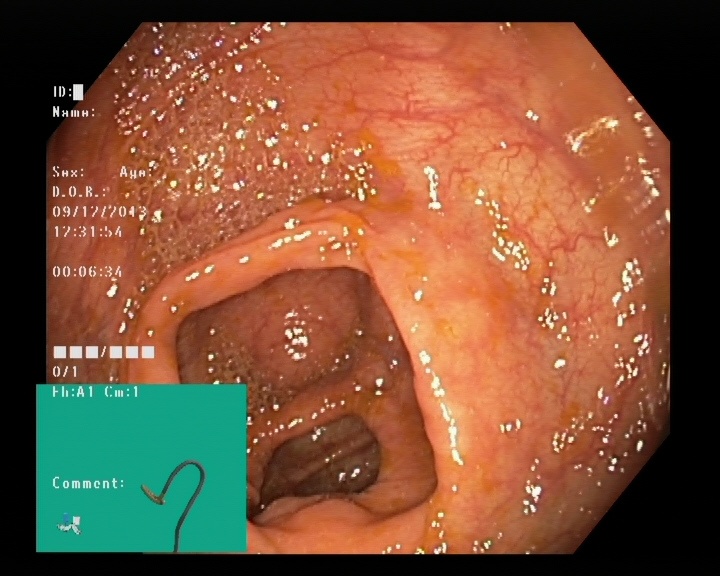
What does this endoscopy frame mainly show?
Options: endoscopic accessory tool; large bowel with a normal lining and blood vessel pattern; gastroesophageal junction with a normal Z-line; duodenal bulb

large bowel with a normal lining and blood vessel pattern